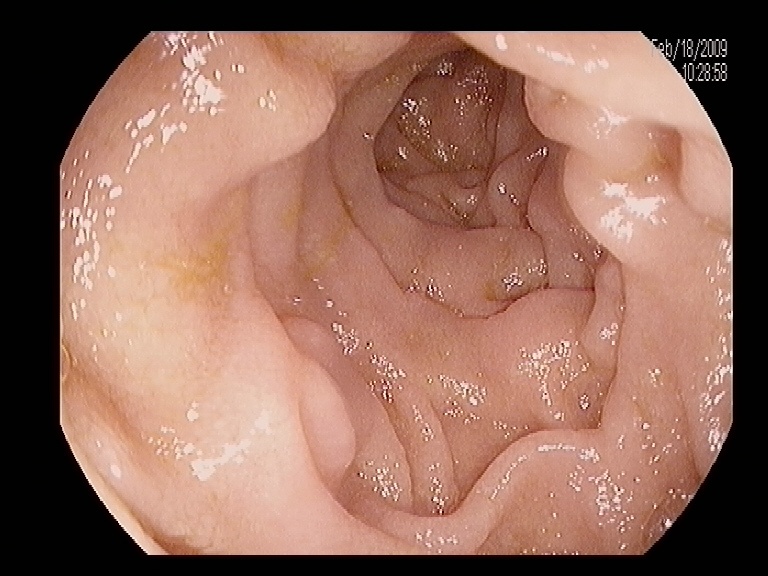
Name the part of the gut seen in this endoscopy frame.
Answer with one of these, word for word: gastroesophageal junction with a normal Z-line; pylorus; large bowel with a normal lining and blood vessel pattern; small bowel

small bowel